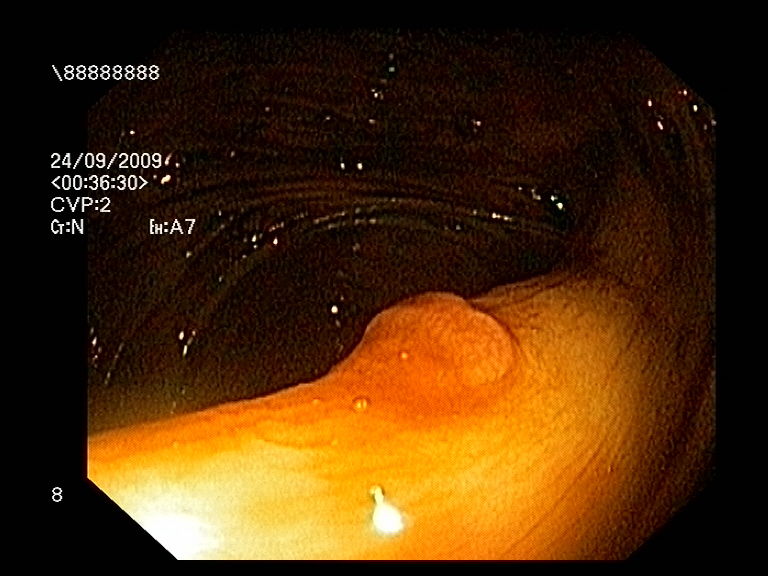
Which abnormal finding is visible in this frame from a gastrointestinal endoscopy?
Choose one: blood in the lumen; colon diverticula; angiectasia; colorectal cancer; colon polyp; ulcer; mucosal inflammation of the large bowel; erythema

colon polyp